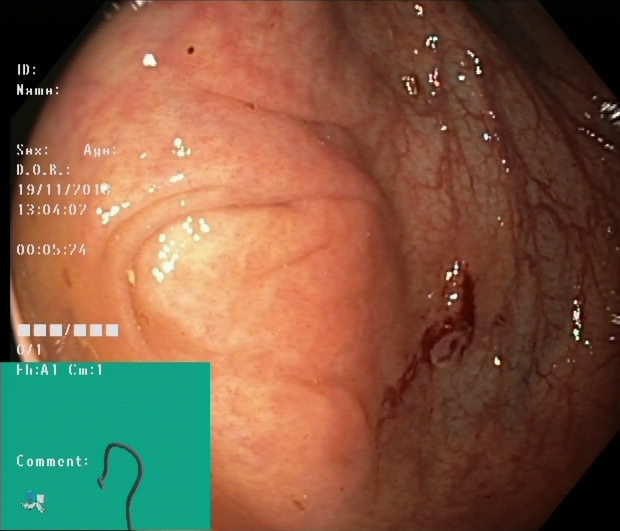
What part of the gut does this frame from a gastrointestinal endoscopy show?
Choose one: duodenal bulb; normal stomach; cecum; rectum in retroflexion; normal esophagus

cecum